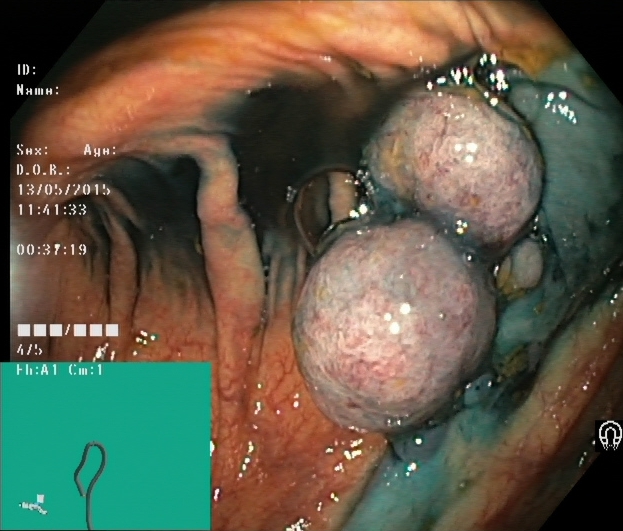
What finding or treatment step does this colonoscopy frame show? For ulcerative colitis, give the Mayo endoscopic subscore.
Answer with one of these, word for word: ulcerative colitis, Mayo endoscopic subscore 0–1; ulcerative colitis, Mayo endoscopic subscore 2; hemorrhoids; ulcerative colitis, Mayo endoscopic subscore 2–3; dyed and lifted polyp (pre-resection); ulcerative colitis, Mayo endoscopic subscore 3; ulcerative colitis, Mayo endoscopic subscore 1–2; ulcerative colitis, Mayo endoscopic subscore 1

dyed and lifted polyp (pre-resection)